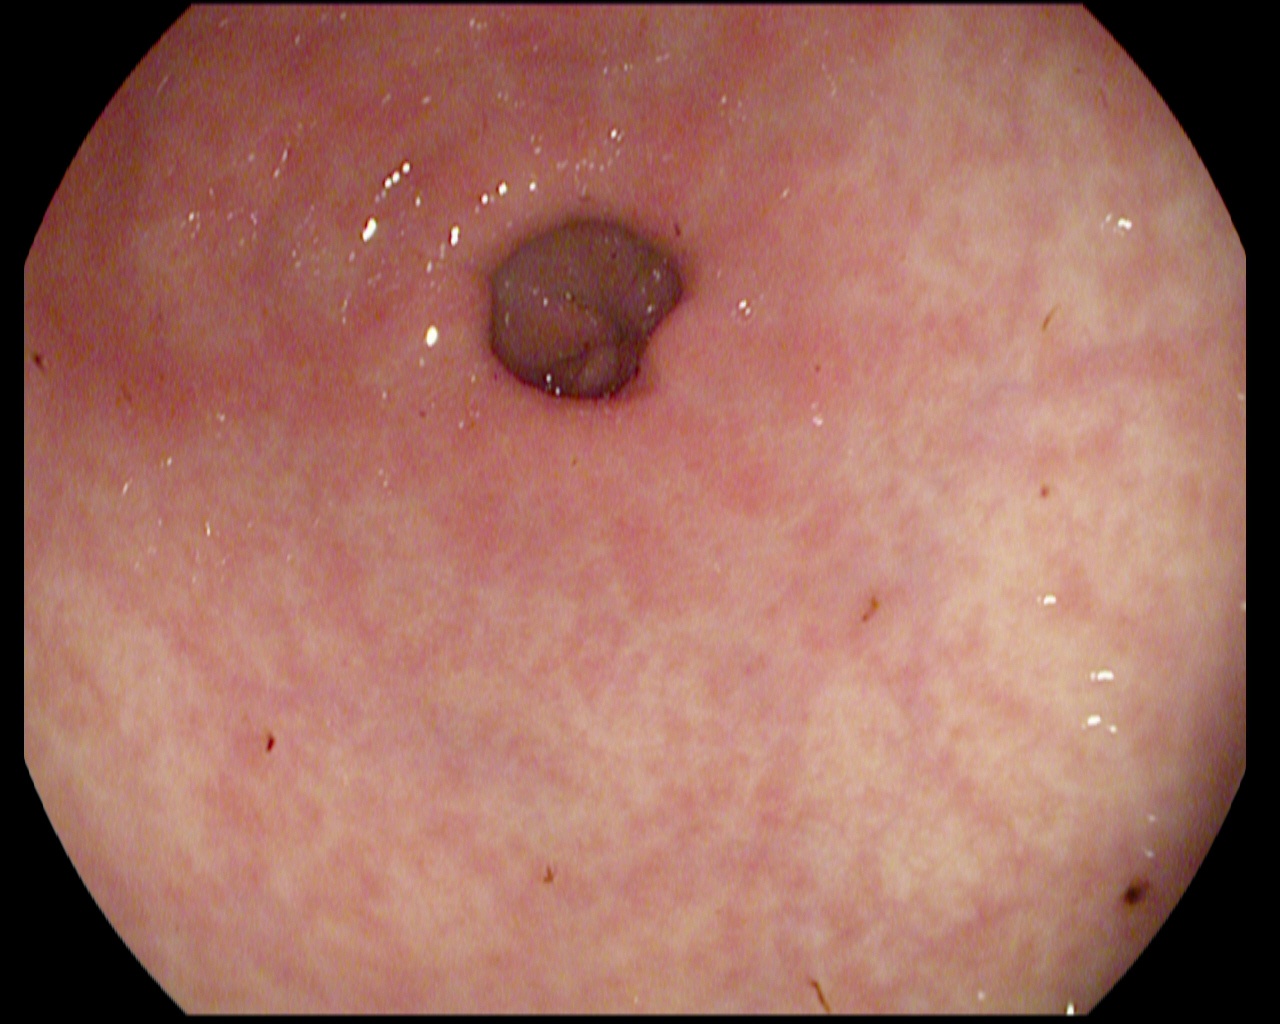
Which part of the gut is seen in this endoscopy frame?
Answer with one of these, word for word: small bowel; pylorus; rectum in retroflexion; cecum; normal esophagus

pylorus